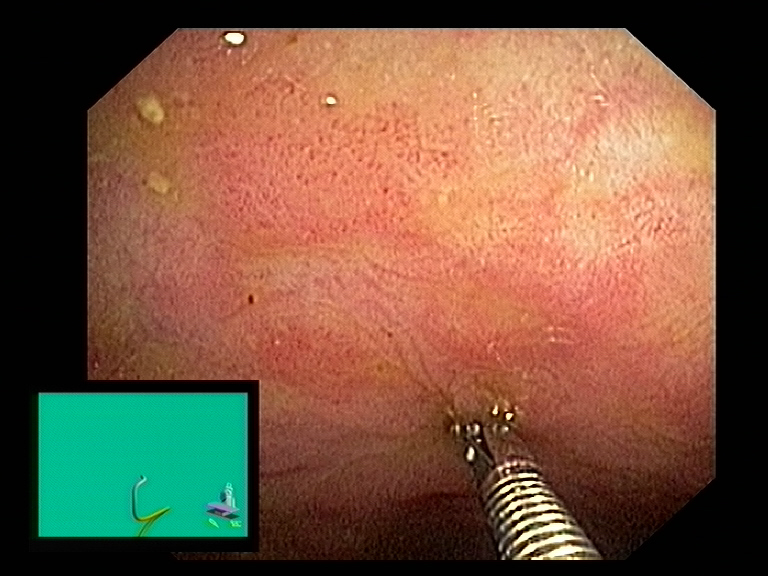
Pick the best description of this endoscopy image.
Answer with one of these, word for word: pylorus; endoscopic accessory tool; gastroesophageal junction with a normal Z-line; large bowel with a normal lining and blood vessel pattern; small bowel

endoscopic accessory tool